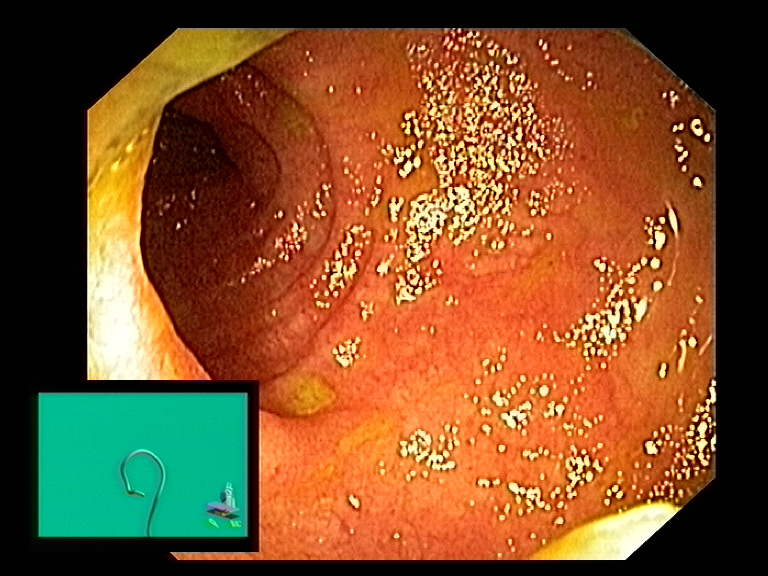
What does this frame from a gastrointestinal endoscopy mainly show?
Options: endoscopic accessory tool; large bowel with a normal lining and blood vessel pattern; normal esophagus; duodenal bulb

large bowel with a normal lining and blood vessel pattern